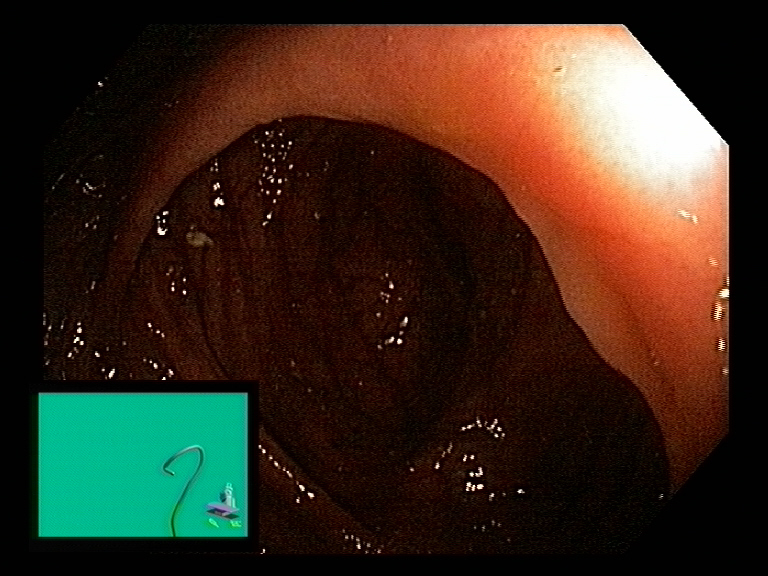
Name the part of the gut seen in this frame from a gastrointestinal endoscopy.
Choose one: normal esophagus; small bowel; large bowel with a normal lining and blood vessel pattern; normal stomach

large bowel with a normal lining and blood vessel pattern